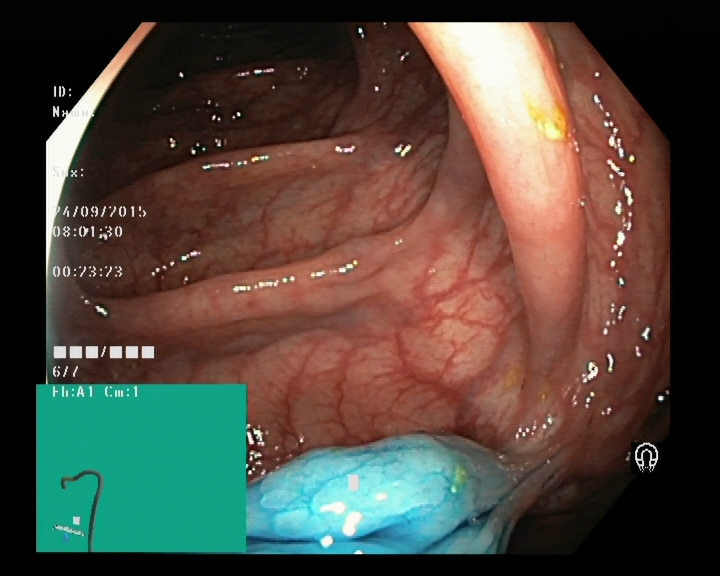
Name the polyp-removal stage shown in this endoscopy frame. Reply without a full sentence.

dyed and lifted polyp (pre-resection)